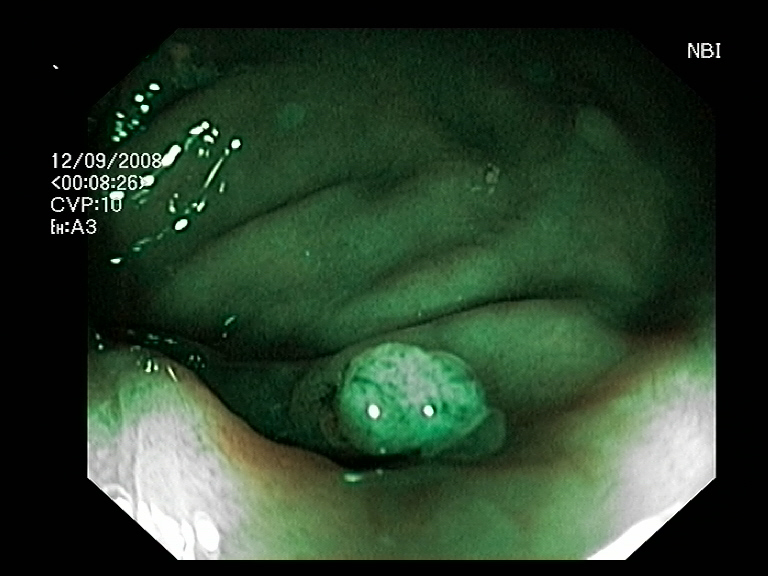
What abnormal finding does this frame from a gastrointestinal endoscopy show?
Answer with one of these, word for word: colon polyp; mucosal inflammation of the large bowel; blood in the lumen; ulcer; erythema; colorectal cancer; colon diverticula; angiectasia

colon polyp